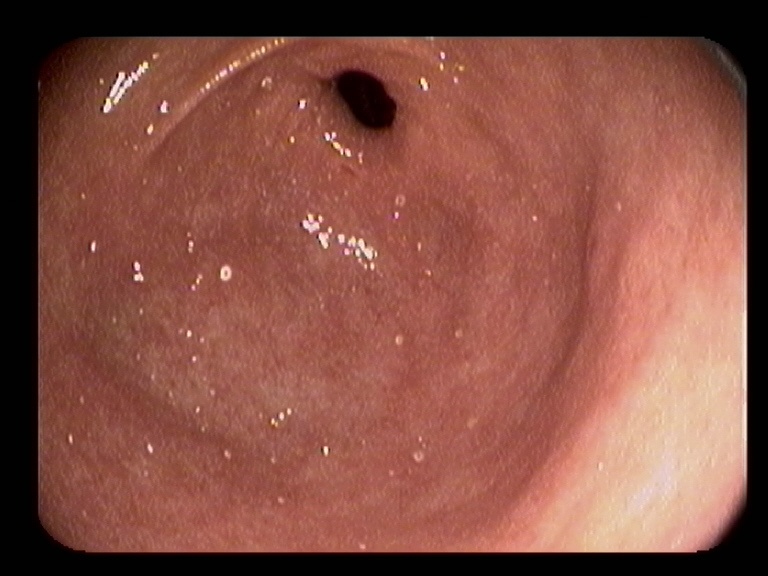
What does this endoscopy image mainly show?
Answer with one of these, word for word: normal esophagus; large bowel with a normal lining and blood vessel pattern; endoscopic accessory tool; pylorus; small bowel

pylorus